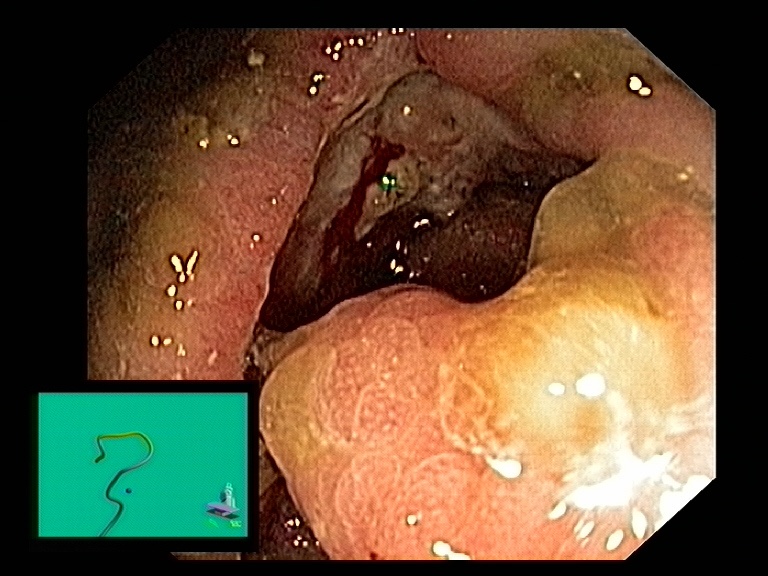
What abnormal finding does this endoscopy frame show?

colorectal cancer